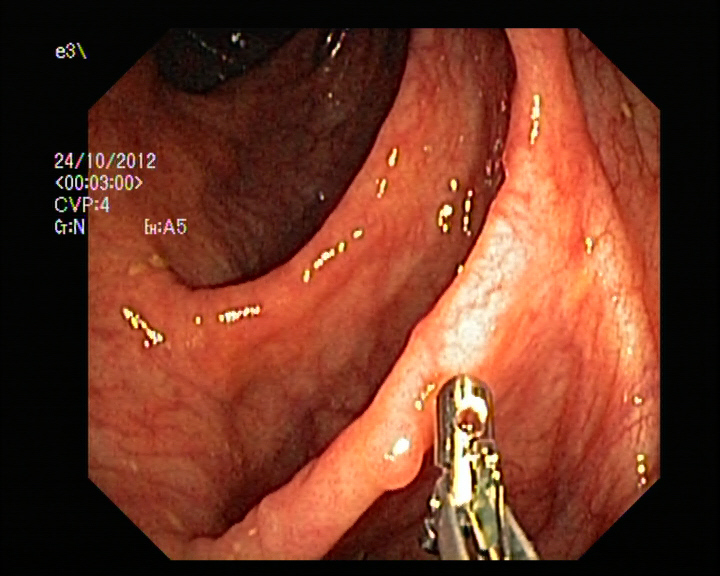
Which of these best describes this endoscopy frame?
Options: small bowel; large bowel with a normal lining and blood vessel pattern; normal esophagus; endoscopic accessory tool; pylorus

endoscopic accessory tool